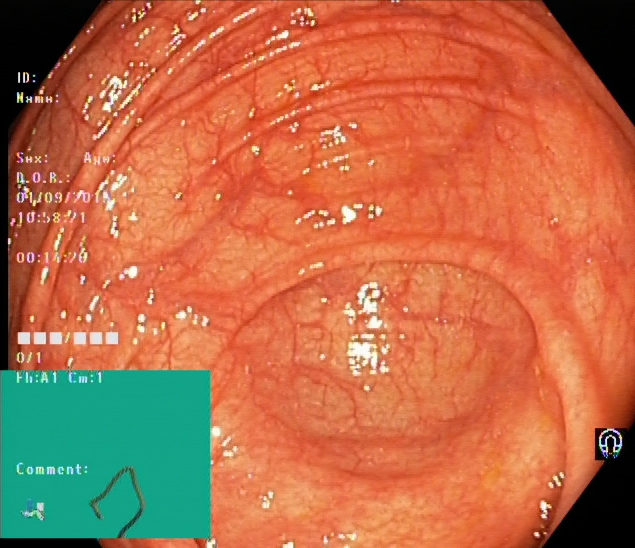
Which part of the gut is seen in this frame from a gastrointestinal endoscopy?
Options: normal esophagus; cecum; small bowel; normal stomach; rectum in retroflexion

cecum